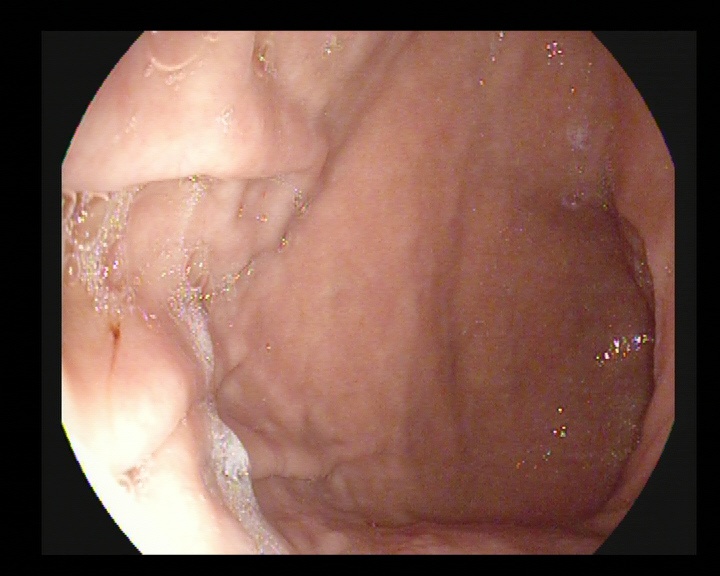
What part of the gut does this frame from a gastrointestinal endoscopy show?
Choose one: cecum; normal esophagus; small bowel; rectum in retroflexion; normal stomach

normal stomach